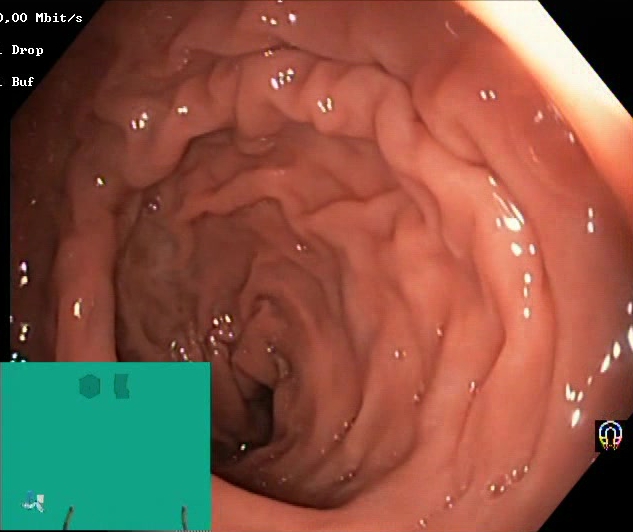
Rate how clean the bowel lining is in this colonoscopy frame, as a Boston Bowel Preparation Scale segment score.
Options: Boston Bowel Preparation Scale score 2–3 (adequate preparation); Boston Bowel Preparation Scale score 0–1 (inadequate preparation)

Boston Bowel Preparation Scale score 2–3 (adequate preparation)